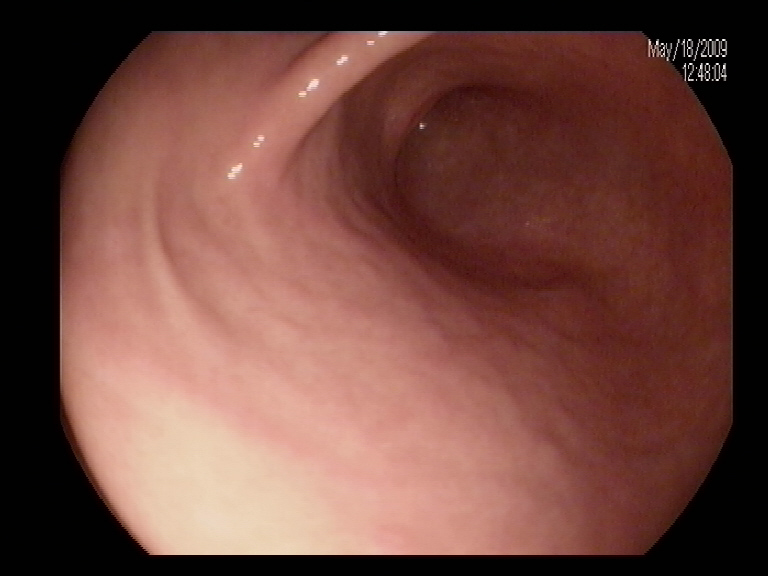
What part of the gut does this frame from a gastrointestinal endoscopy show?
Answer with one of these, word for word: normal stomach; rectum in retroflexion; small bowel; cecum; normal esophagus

normal stomach